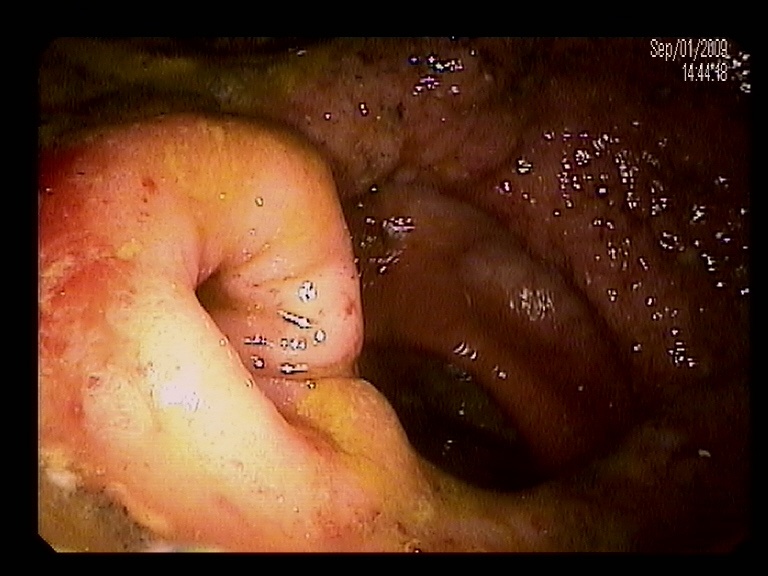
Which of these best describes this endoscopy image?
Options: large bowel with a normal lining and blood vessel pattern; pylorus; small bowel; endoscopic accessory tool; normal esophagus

large bowel with a normal lining and blood vessel pattern